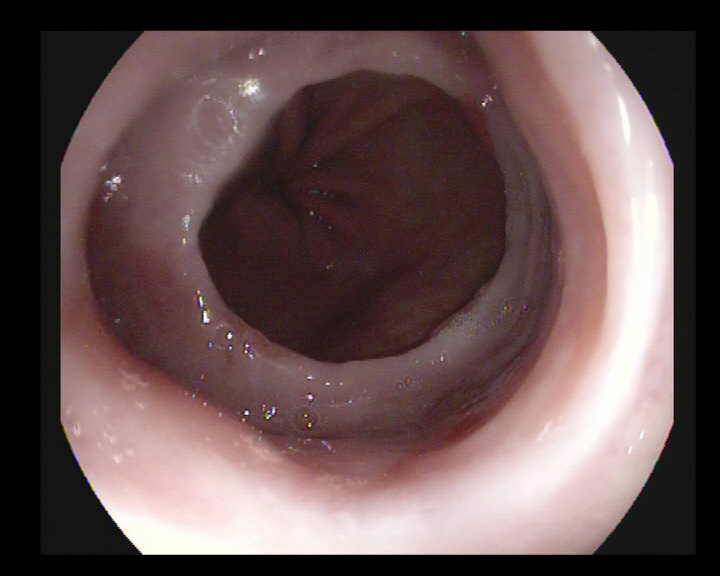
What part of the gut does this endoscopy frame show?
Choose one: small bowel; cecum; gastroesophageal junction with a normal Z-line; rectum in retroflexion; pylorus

gastroesophageal junction with a normal Z-line